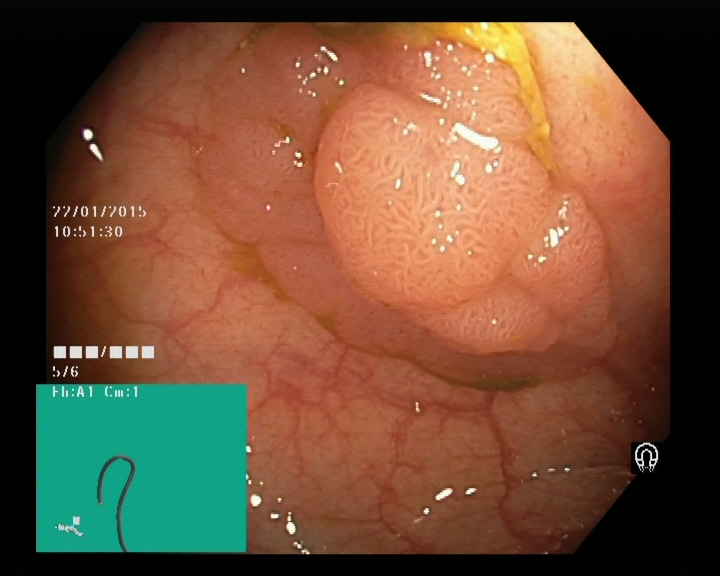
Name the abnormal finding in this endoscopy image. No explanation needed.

colon polyp